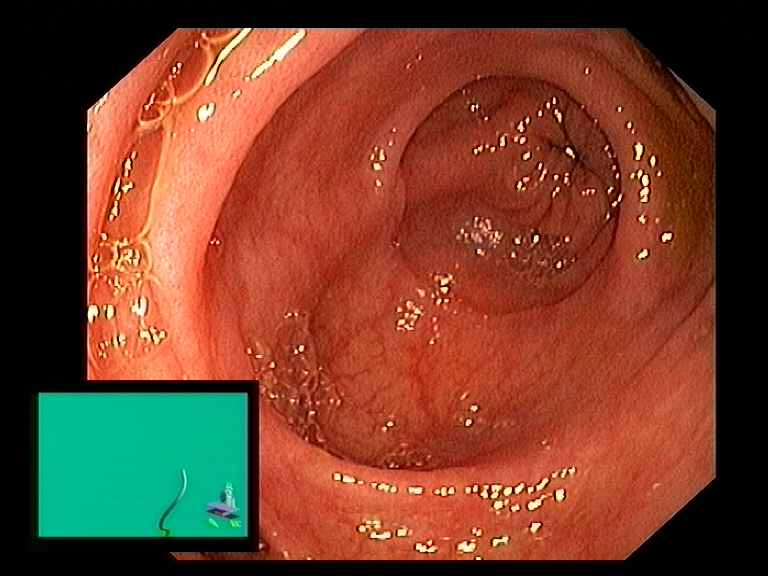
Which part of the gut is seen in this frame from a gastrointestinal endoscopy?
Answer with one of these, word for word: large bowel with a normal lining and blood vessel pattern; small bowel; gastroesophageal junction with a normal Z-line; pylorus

large bowel with a normal lining and blood vessel pattern